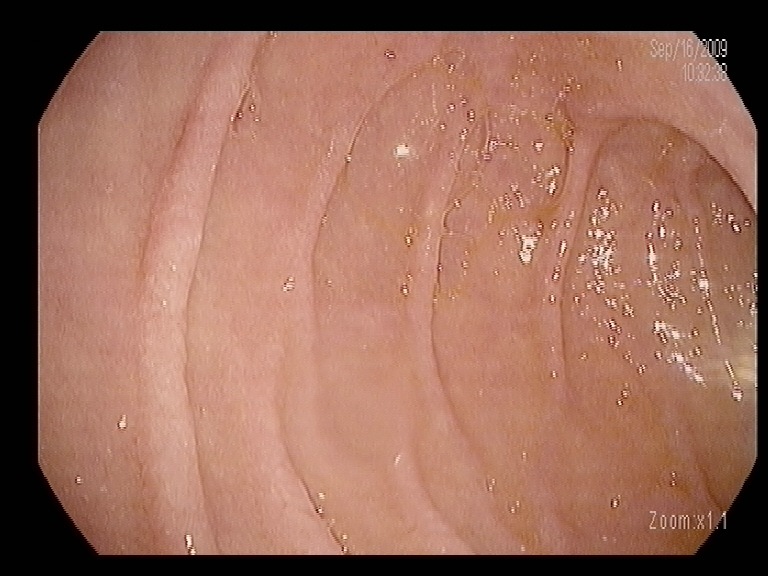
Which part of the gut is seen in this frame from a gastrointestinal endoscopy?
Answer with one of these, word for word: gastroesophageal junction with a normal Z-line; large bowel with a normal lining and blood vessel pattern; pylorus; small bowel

small bowel